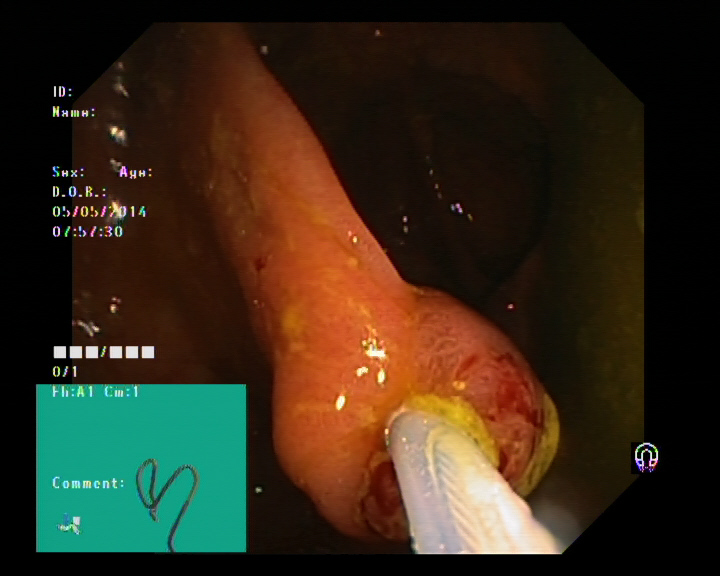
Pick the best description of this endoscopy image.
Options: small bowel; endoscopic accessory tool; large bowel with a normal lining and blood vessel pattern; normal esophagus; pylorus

endoscopic accessory tool